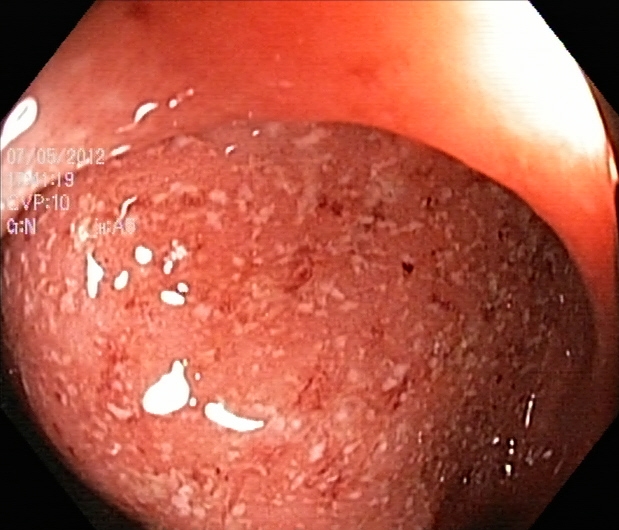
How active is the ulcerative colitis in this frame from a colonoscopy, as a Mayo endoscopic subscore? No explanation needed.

ulcerative colitis, Mayo endoscopic subscore 2